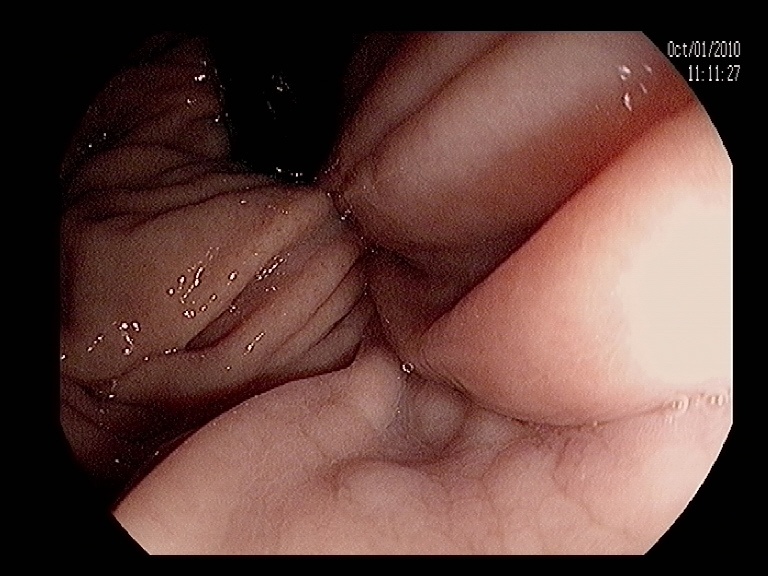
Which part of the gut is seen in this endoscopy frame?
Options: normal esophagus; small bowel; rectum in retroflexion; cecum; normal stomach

normal stomach